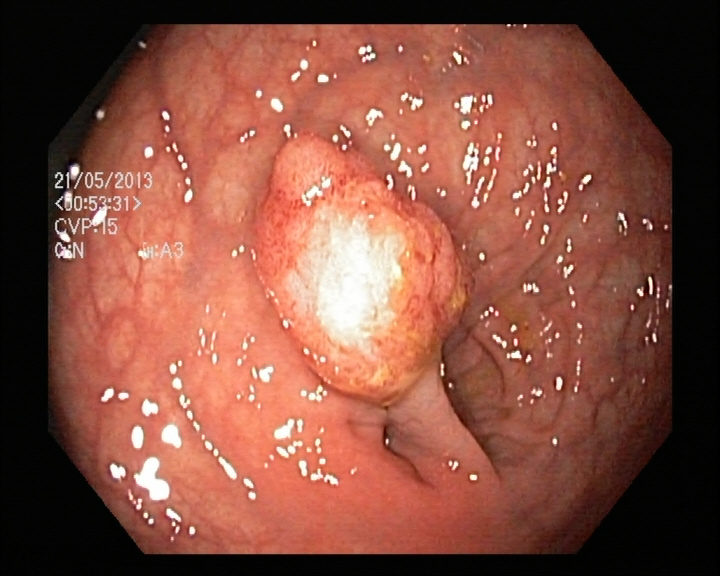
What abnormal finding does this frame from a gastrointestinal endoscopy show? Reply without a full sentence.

colon polyp